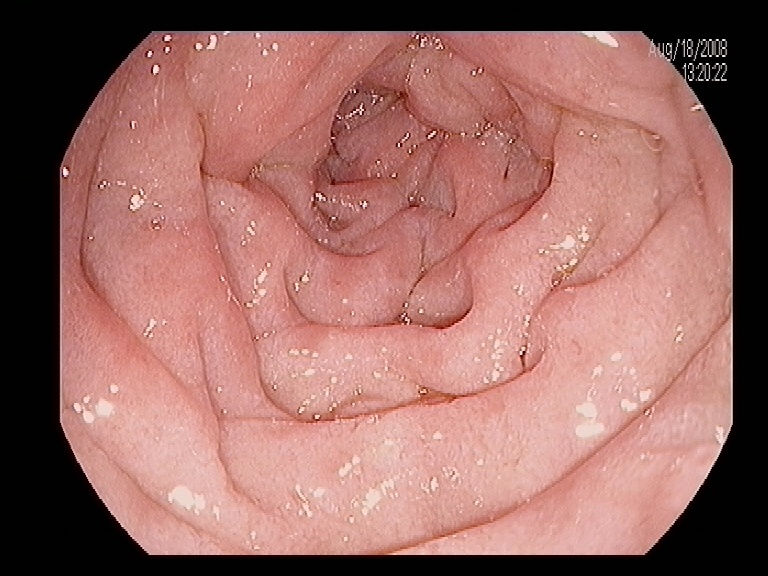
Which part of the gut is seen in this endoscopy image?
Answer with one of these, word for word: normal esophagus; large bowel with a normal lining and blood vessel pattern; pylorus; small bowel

small bowel